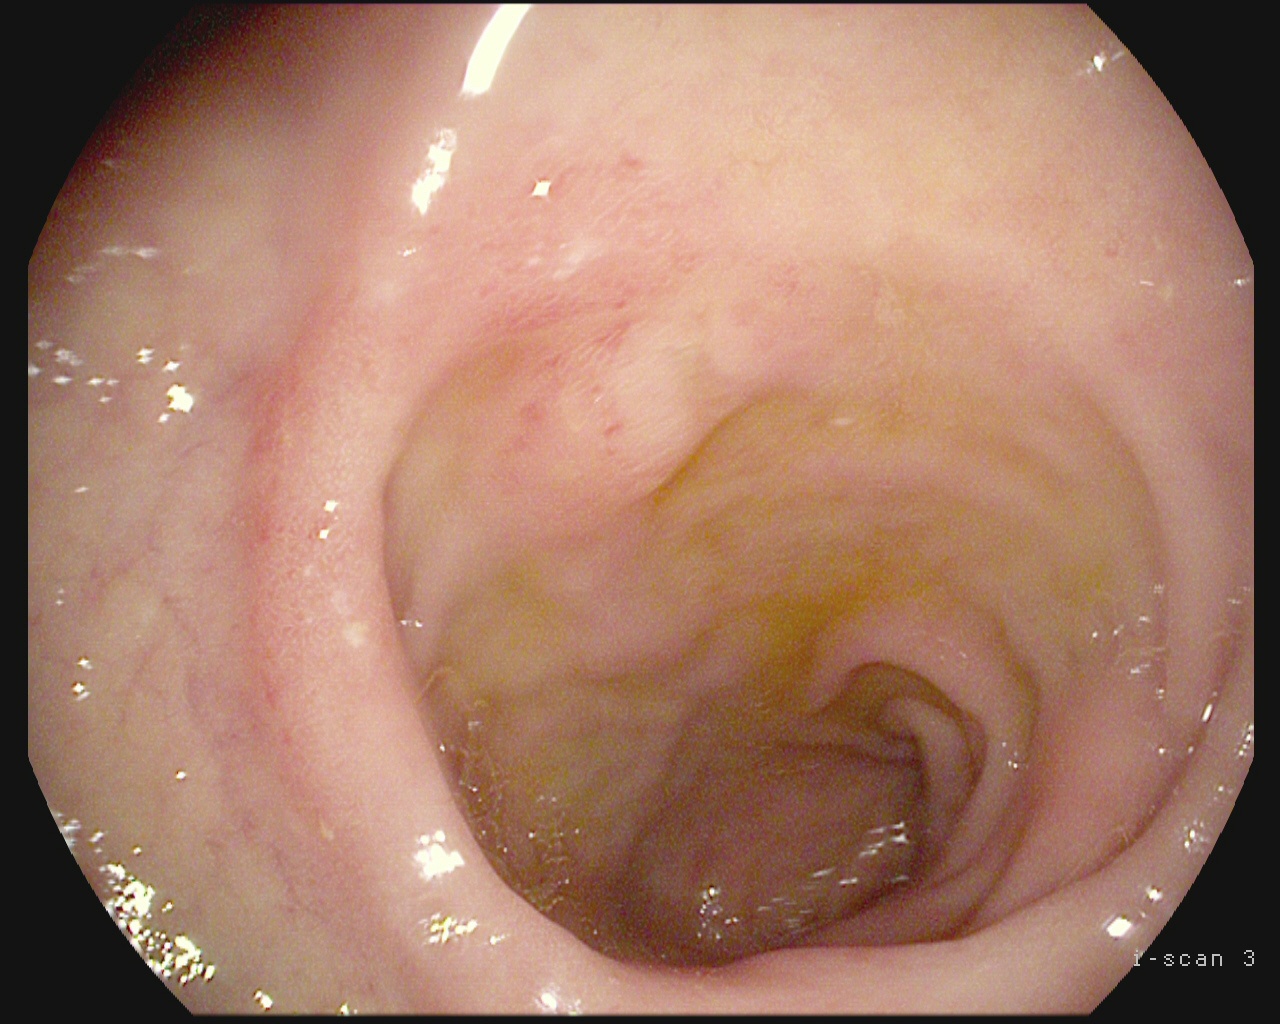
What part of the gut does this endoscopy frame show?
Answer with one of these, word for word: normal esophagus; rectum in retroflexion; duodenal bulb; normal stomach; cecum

normal stomach